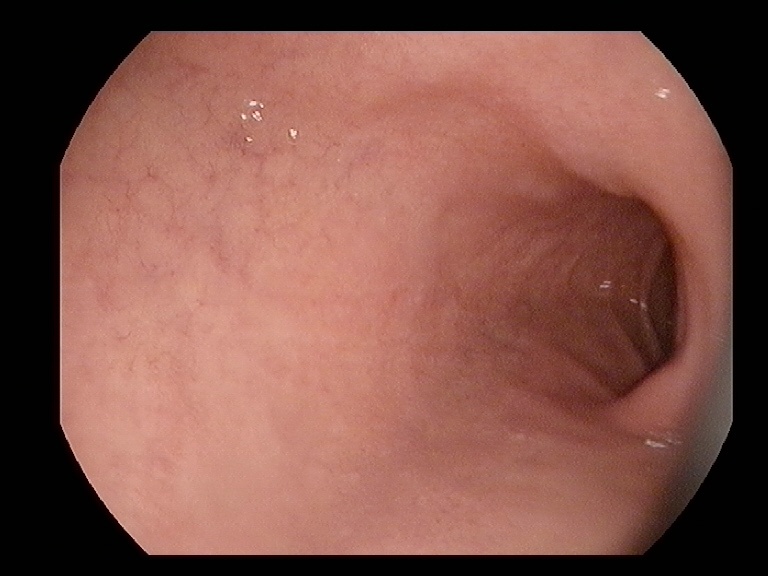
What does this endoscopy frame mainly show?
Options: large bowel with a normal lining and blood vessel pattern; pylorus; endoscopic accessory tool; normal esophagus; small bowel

small bowel